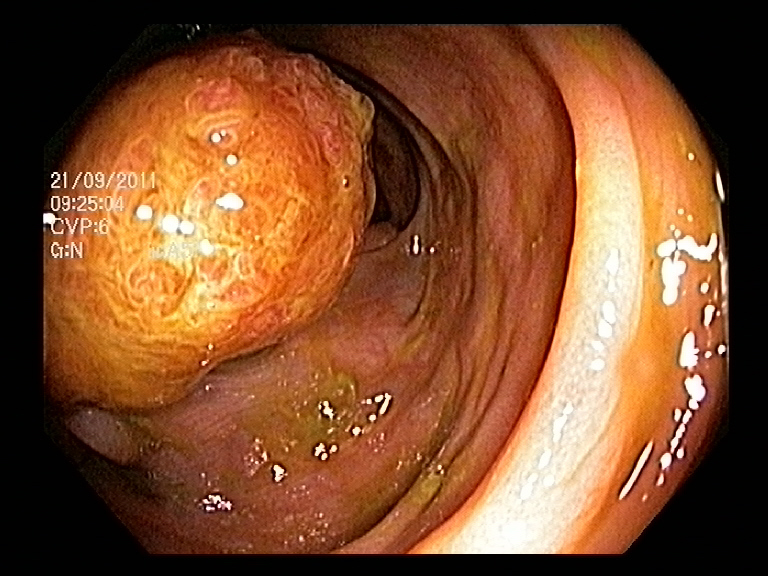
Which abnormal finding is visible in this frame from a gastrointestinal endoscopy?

colon polyp